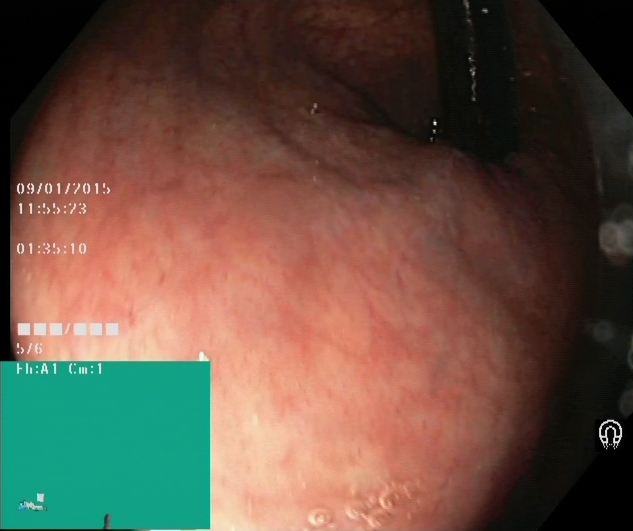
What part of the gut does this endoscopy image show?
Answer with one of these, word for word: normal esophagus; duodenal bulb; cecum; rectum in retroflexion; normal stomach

rectum in retroflexion